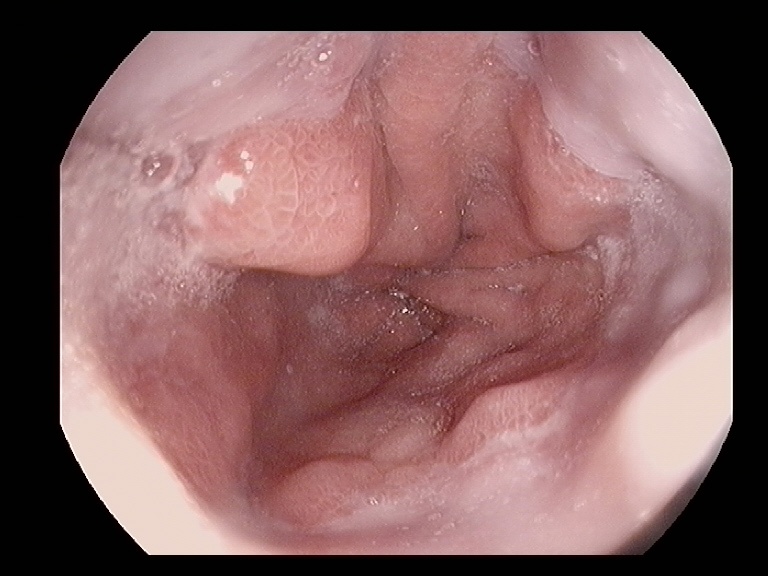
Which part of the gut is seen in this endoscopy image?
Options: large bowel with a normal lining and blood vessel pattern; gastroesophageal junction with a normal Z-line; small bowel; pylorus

gastroesophageal junction with a normal Z-line